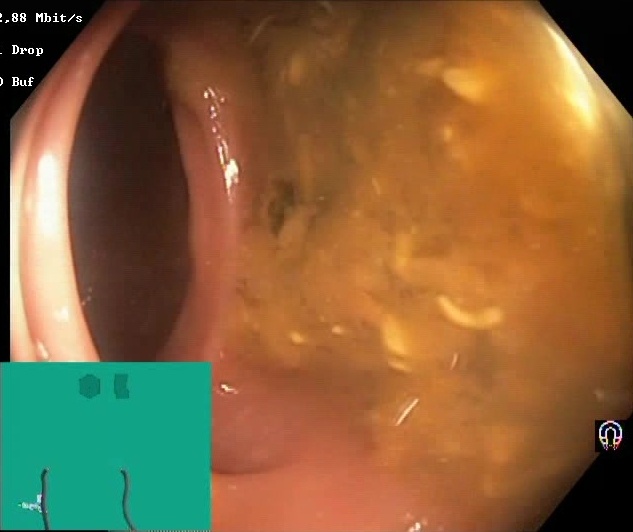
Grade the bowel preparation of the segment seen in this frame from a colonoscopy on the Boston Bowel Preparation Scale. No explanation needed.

Boston Bowel Preparation Scale score 0–1 (inadequate preparation)